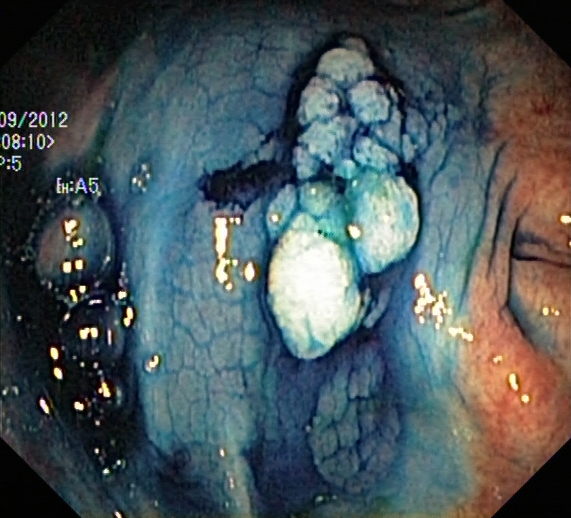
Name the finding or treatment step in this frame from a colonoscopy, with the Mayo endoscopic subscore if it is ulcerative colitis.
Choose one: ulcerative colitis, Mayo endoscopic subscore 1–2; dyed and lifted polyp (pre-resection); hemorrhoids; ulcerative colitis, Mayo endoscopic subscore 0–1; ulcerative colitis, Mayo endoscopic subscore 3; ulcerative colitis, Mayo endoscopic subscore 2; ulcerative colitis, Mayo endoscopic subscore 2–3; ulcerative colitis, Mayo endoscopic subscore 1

dyed and lifted polyp (pre-resection)